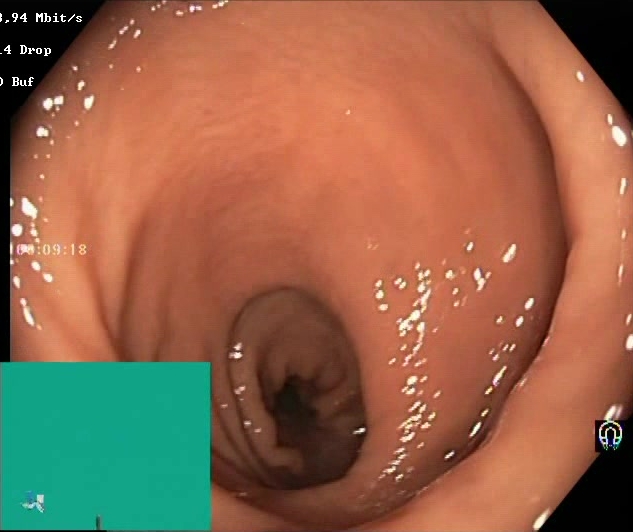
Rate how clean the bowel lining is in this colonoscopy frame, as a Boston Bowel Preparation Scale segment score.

Boston Bowel Preparation Scale score 2–3 (adequate preparation)